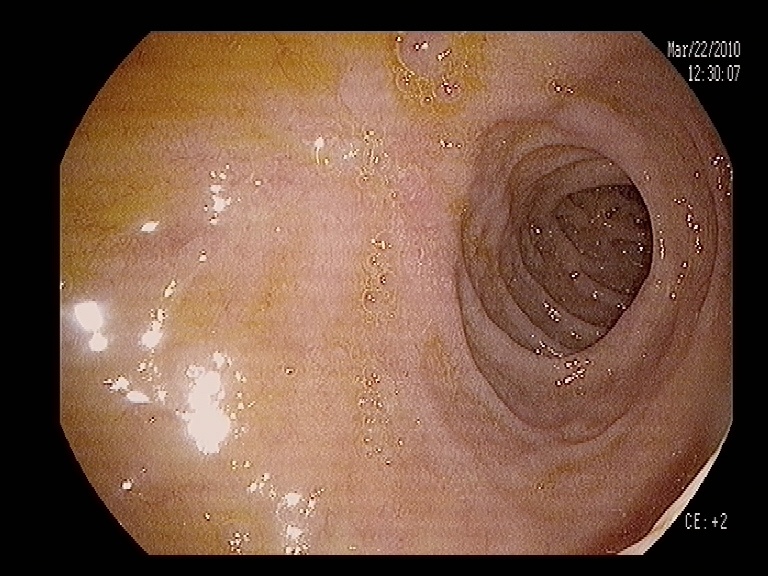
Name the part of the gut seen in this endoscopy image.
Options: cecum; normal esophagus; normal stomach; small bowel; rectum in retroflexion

small bowel